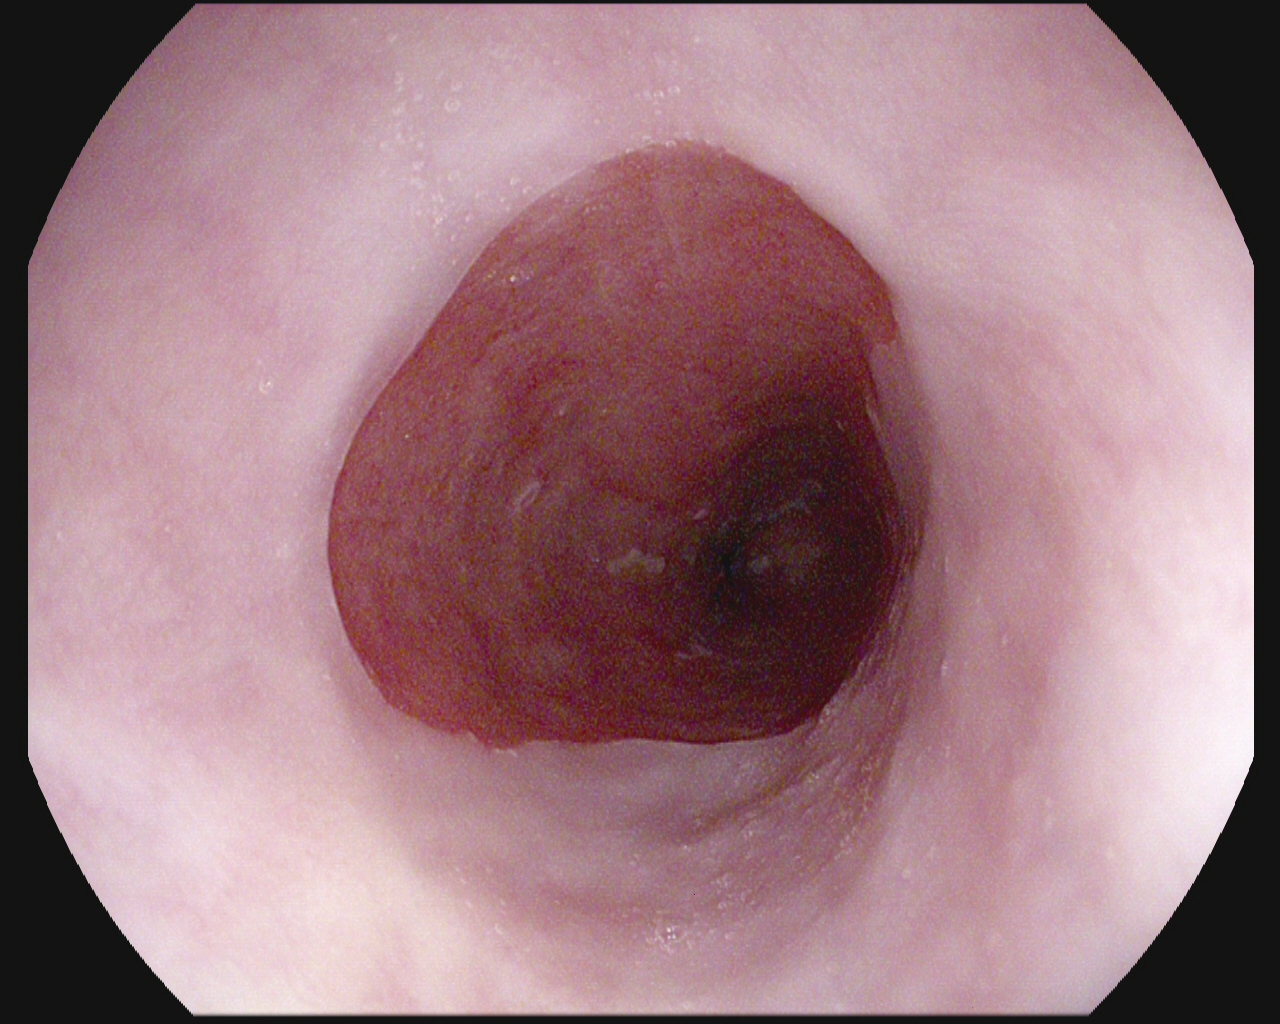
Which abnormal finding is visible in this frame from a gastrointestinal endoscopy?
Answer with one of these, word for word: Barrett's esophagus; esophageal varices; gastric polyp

Barrett's esophagus